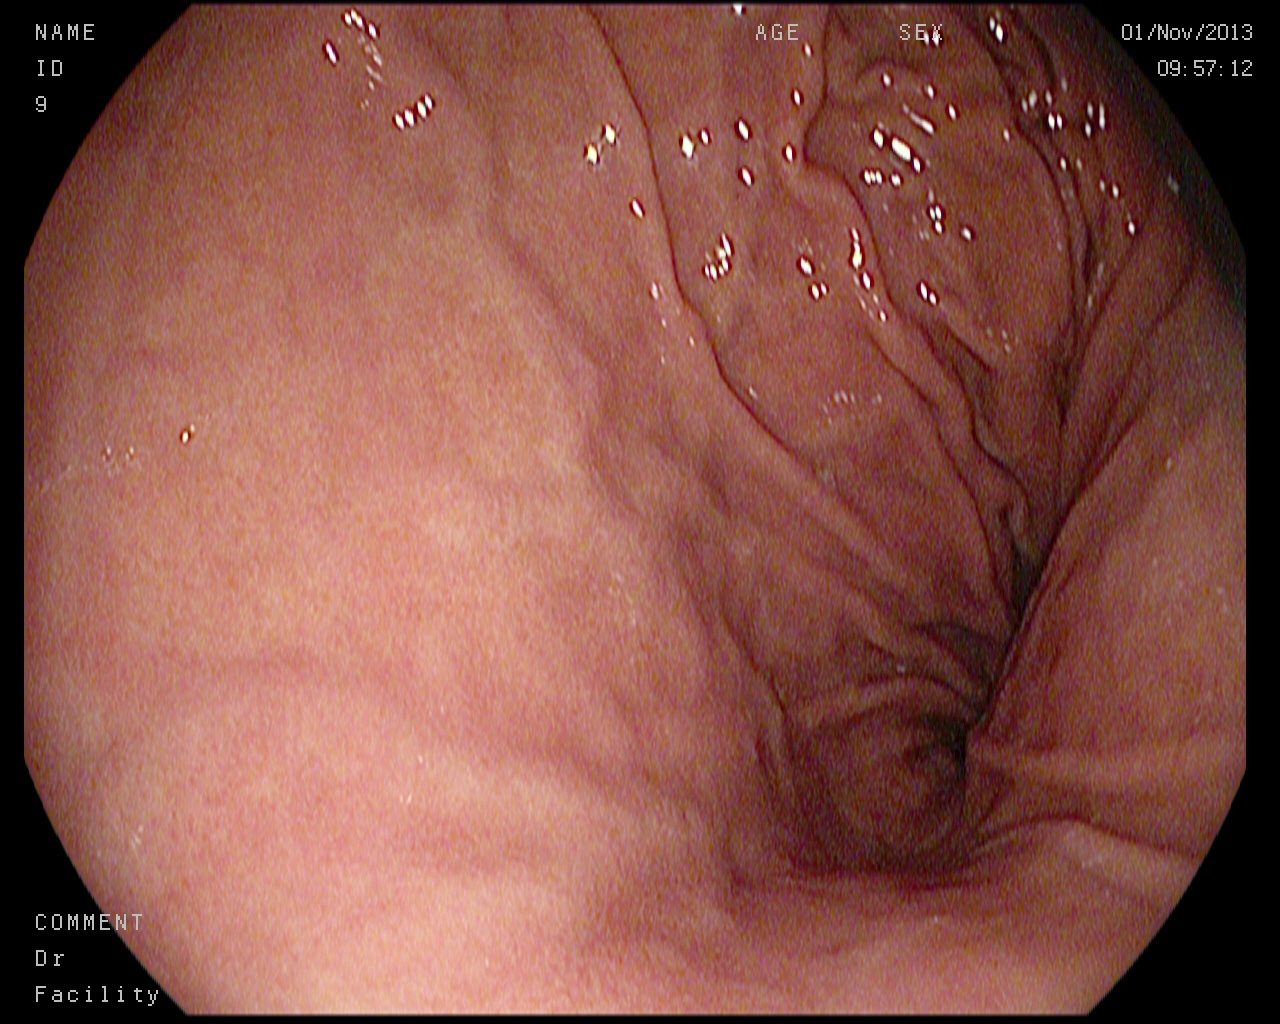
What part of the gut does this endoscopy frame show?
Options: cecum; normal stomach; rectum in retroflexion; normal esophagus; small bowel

normal stomach